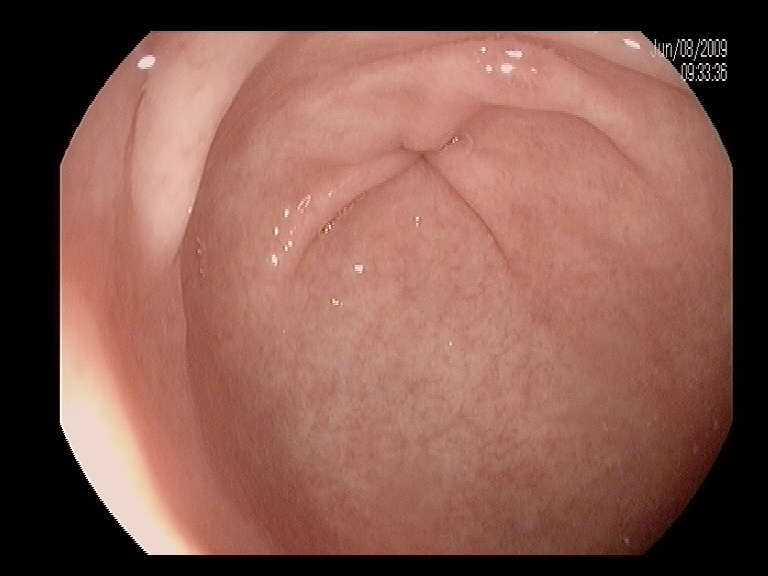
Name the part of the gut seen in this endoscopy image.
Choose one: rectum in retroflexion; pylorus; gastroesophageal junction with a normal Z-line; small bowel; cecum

pylorus